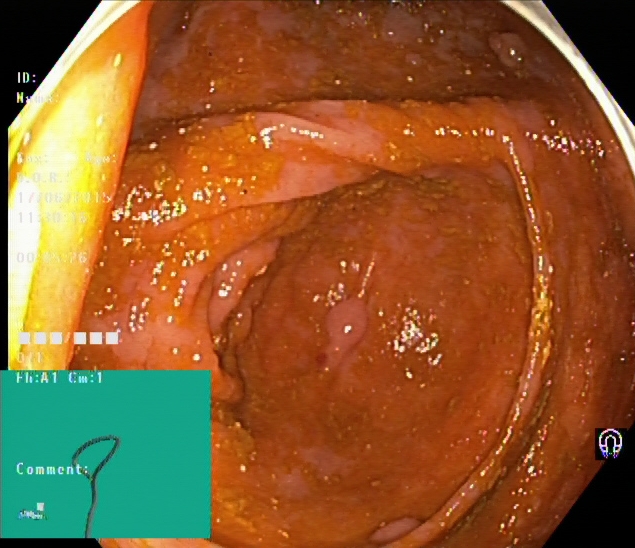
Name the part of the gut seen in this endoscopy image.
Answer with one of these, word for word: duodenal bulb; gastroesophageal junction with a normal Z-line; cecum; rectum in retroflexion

cecum